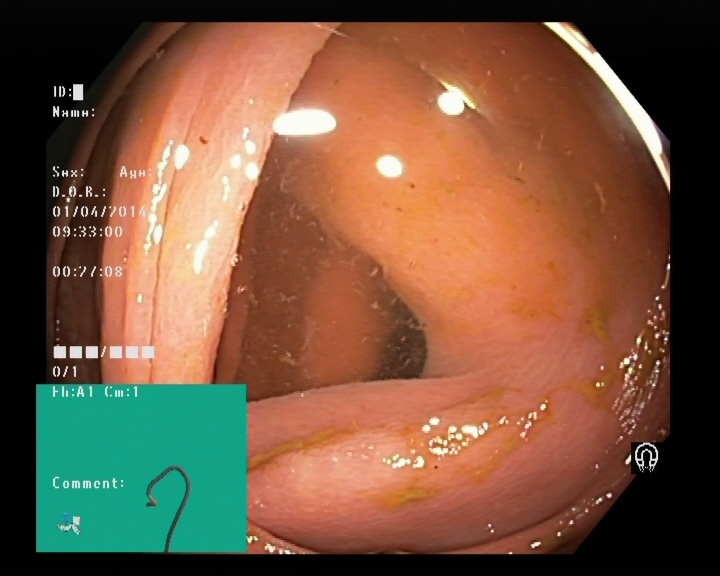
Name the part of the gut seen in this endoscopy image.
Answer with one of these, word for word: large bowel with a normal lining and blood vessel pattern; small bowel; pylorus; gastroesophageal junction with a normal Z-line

large bowel with a normal lining and blood vessel pattern